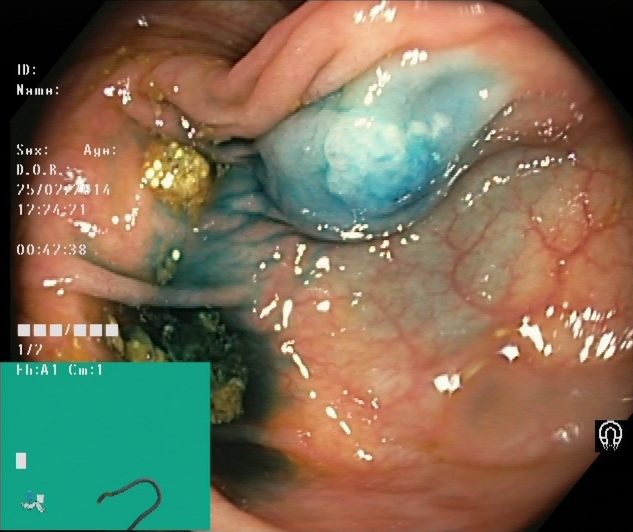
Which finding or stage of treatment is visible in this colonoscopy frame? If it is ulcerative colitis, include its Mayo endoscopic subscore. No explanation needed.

dyed and lifted polyp (pre-resection)